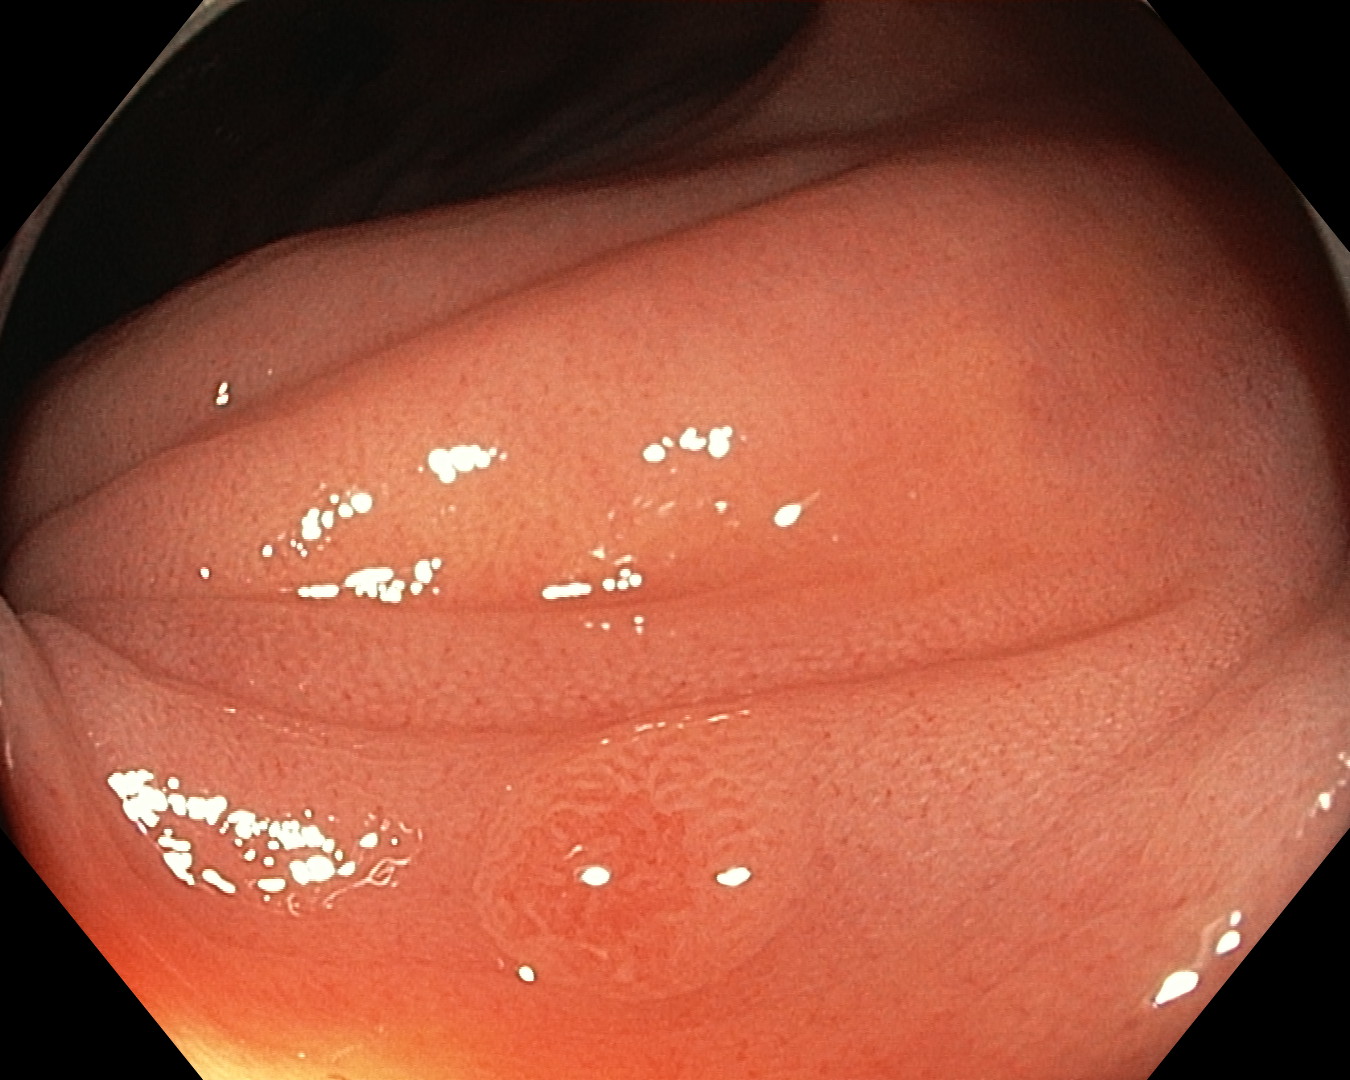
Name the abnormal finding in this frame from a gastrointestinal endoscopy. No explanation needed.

colon polyp